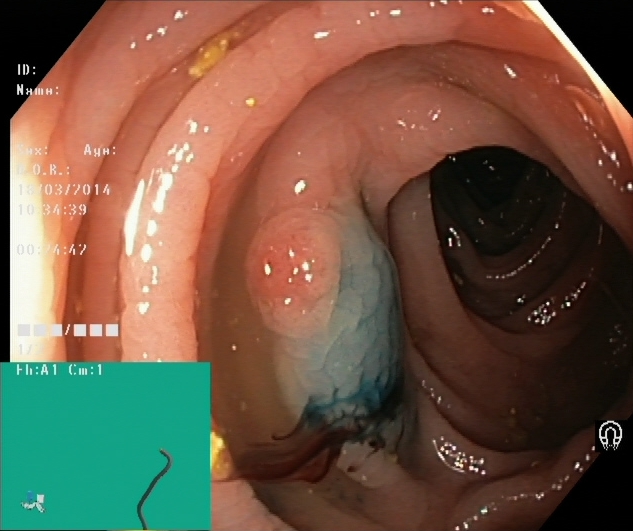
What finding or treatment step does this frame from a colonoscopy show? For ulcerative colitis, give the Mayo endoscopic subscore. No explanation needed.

dyed and lifted polyp (pre-resection)